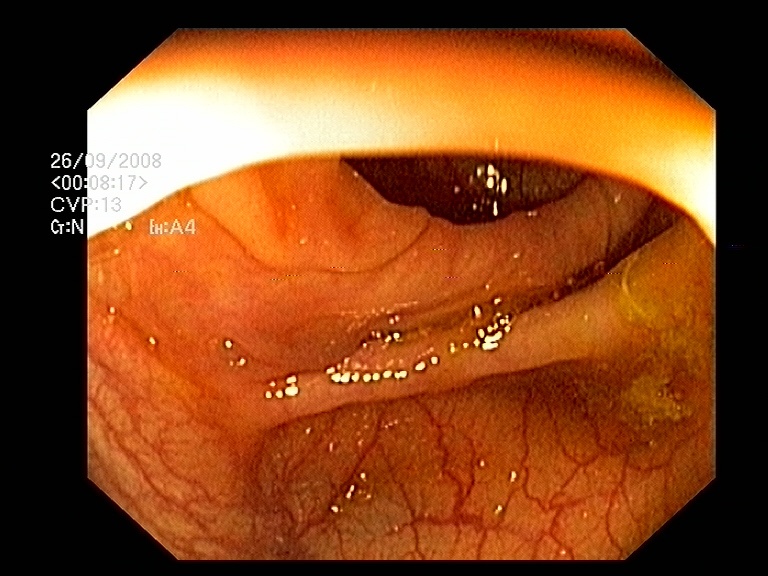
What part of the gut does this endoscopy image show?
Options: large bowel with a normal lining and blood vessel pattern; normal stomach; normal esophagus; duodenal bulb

large bowel with a normal lining and blood vessel pattern